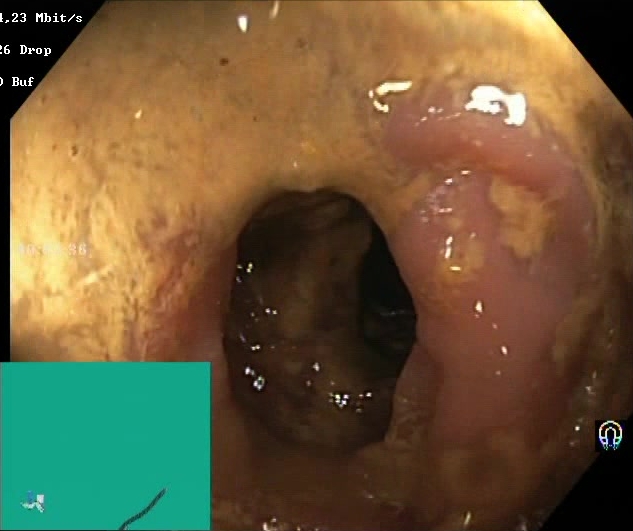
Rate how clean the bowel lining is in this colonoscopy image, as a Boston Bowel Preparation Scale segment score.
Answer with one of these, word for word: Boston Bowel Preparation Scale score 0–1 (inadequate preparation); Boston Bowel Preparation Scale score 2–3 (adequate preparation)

Boston Bowel Preparation Scale score 0–1 (inadequate preparation)